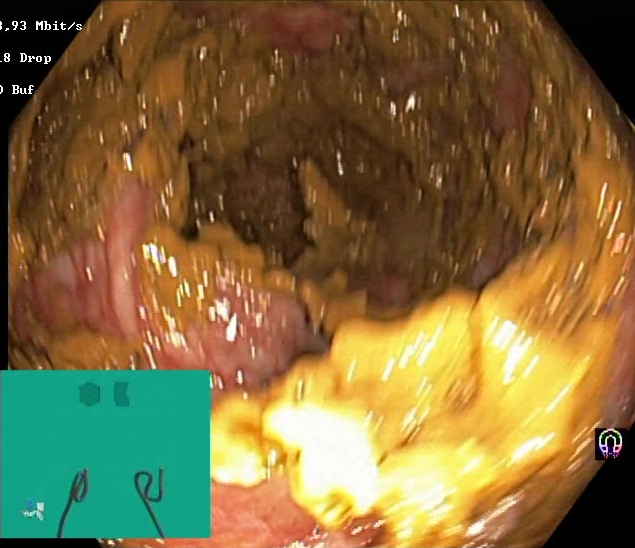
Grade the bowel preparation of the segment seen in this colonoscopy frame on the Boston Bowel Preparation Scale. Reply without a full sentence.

Boston Bowel Preparation Scale score 0–1 (inadequate preparation)